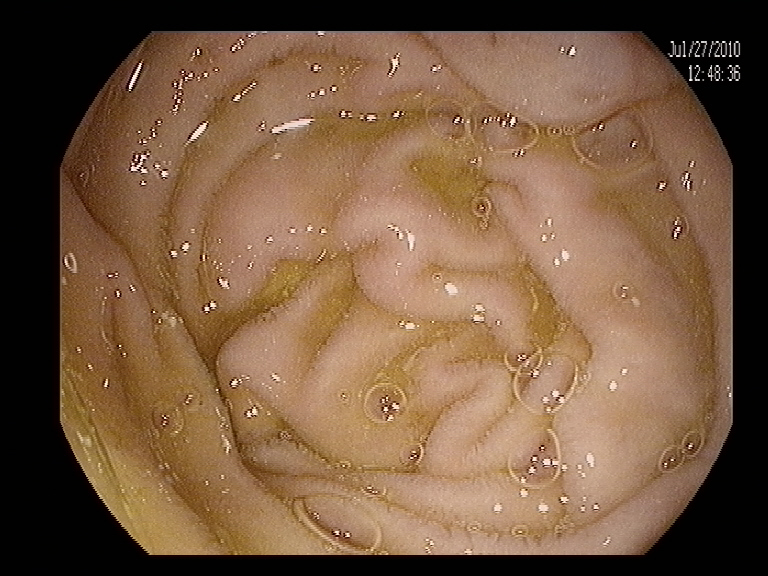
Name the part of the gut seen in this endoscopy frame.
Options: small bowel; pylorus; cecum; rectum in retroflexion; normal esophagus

small bowel